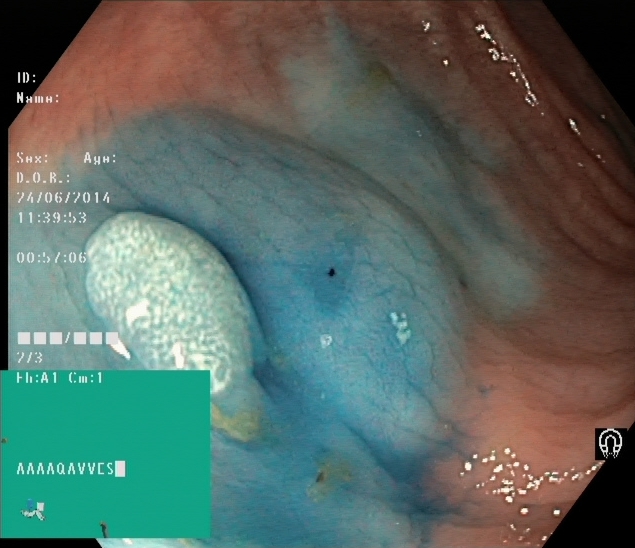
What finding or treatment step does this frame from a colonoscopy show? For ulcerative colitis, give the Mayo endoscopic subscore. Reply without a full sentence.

dyed and lifted polyp (pre-resection)